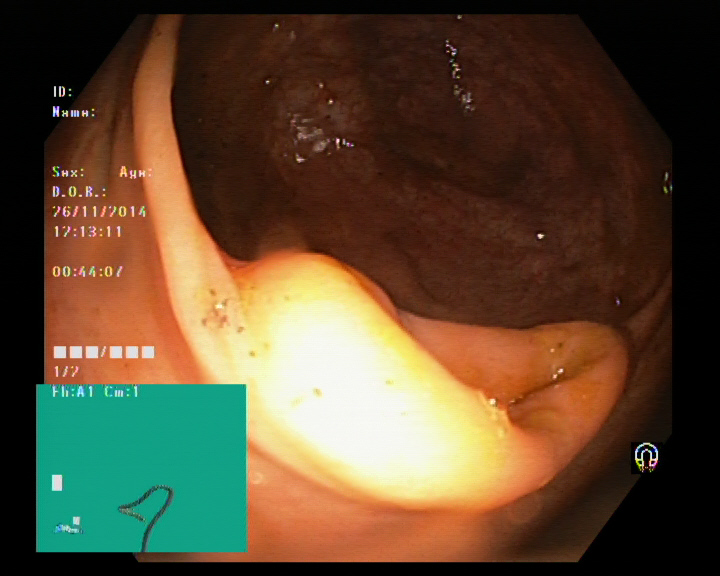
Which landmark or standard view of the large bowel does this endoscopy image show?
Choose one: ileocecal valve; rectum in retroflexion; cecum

ileocecal valve